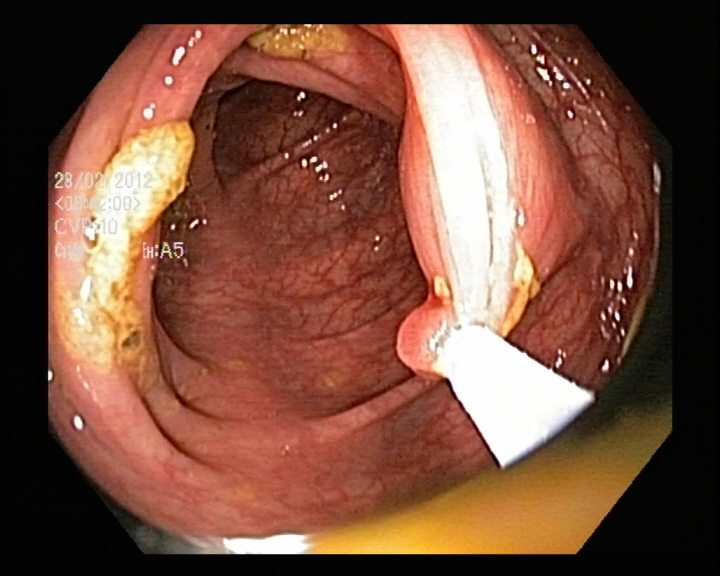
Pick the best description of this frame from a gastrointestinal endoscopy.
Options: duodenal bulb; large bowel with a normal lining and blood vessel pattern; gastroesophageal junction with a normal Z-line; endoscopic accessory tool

endoscopic accessory tool